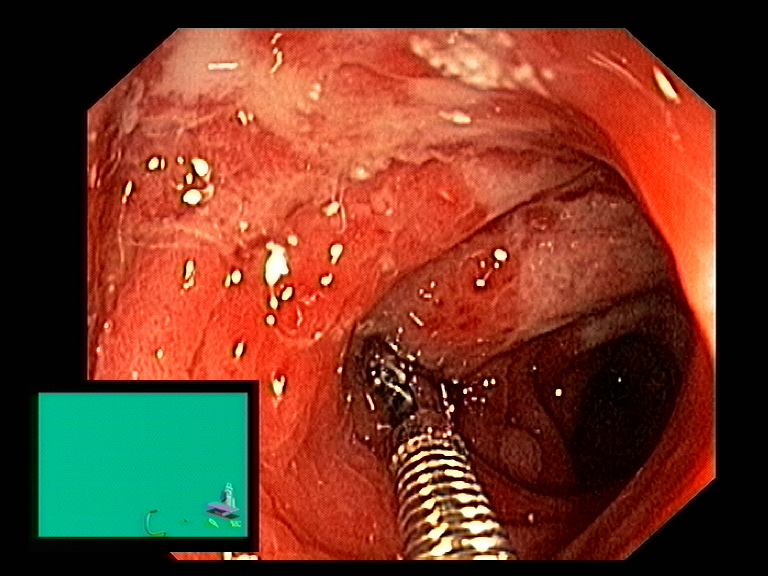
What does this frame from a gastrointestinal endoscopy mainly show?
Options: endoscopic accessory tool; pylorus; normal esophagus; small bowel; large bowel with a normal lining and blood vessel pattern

endoscopic accessory tool